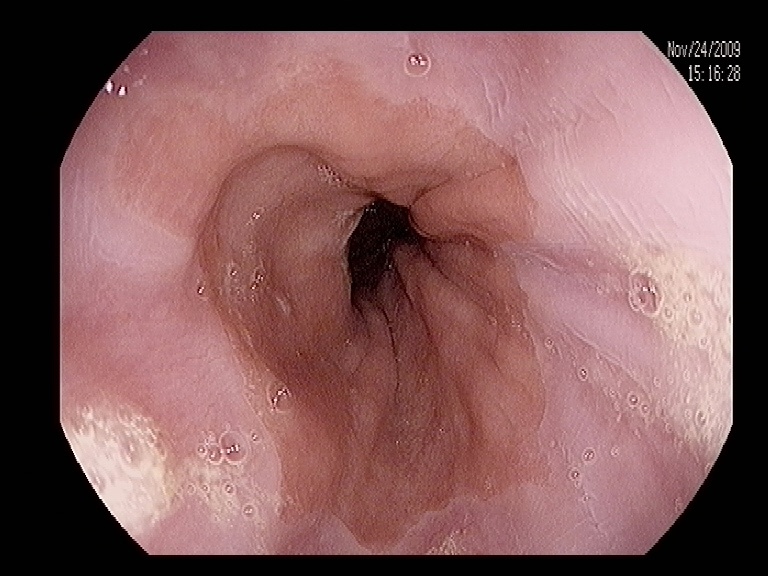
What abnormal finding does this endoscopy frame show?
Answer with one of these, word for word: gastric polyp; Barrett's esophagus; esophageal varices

Barrett's esophagus